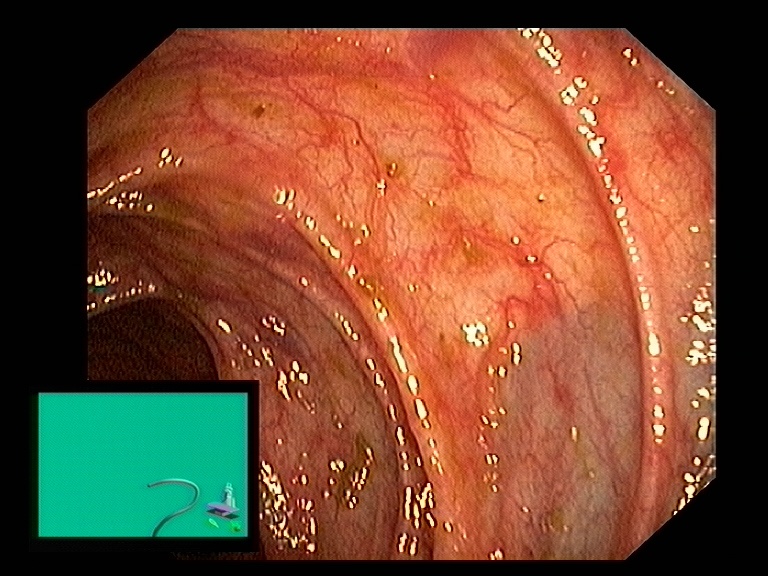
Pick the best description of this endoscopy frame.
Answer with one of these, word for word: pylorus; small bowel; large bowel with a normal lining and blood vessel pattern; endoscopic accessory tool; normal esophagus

large bowel with a normal lining and blood vessel pattern